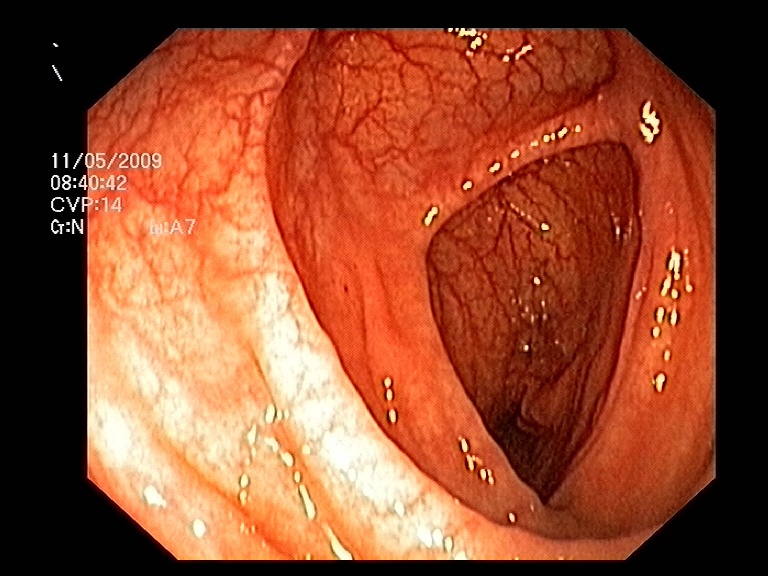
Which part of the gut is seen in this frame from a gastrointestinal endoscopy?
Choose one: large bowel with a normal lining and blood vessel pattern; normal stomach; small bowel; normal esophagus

large bowel with a normal lining and blood vessel pattern